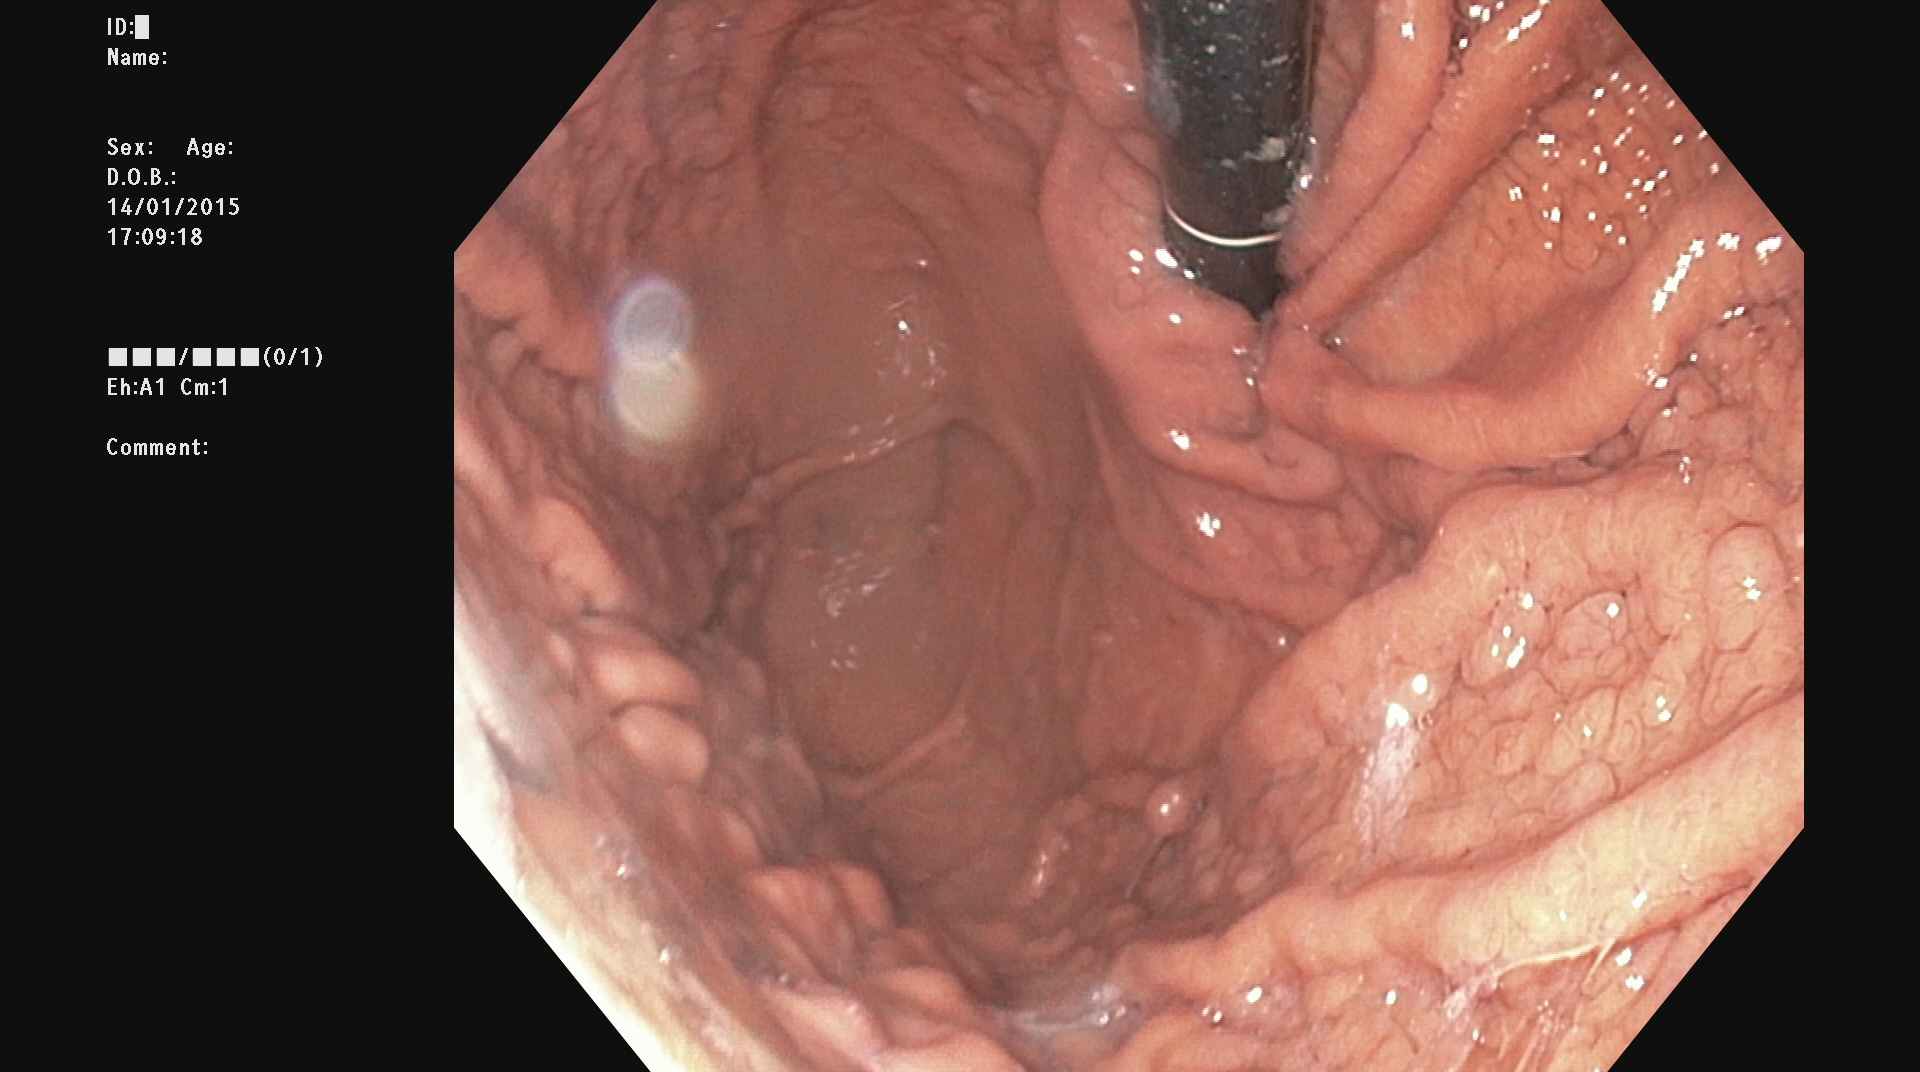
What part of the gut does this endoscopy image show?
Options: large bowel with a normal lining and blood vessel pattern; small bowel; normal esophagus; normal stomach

normal stomach